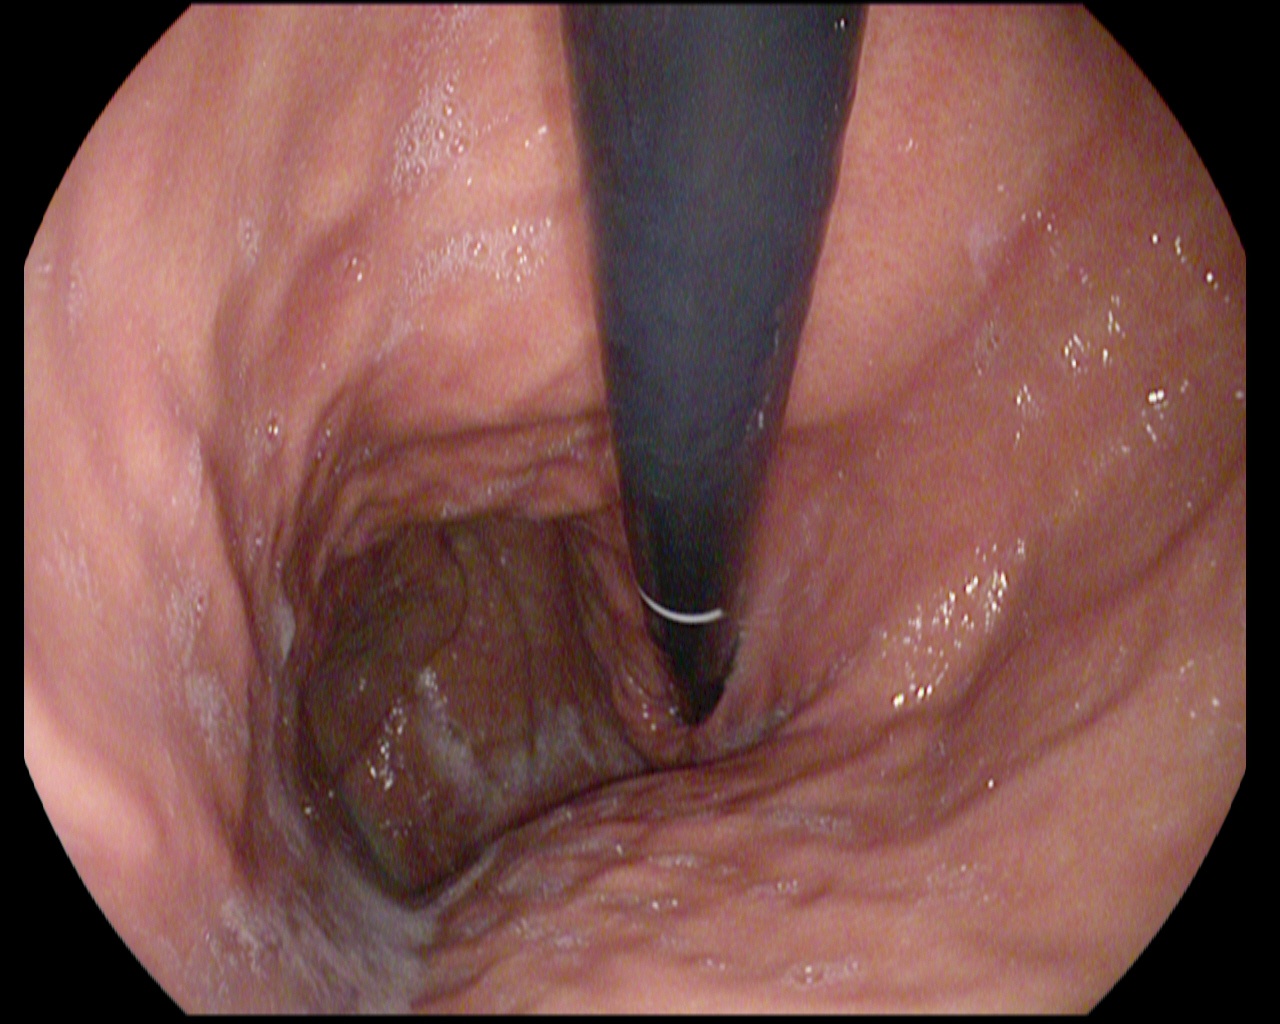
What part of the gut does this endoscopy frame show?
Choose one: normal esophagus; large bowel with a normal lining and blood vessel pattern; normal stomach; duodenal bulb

normal stomach